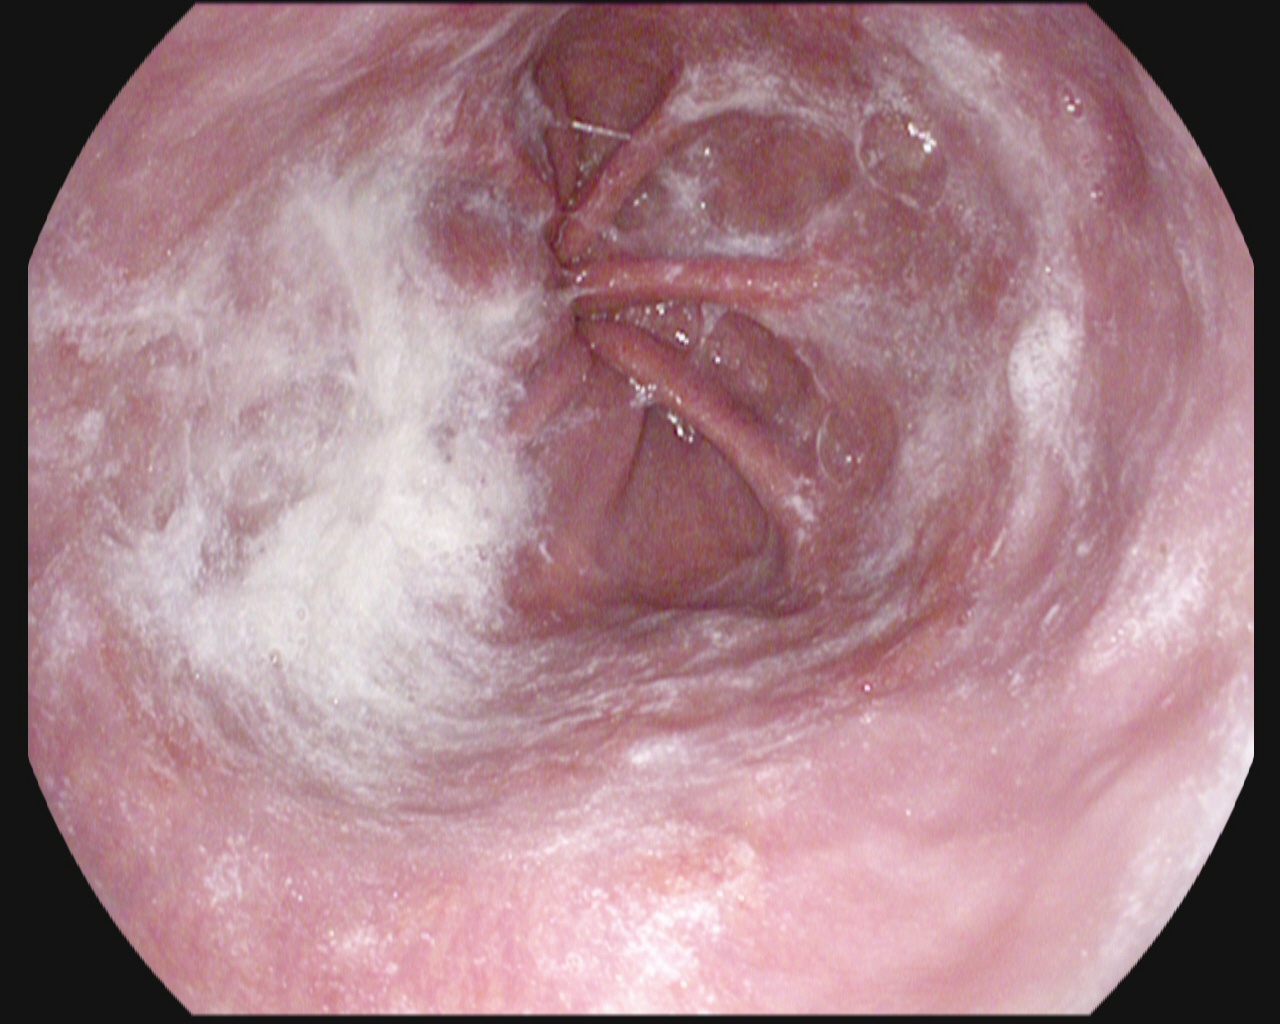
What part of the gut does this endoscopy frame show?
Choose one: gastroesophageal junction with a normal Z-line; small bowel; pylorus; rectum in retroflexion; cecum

pylorus